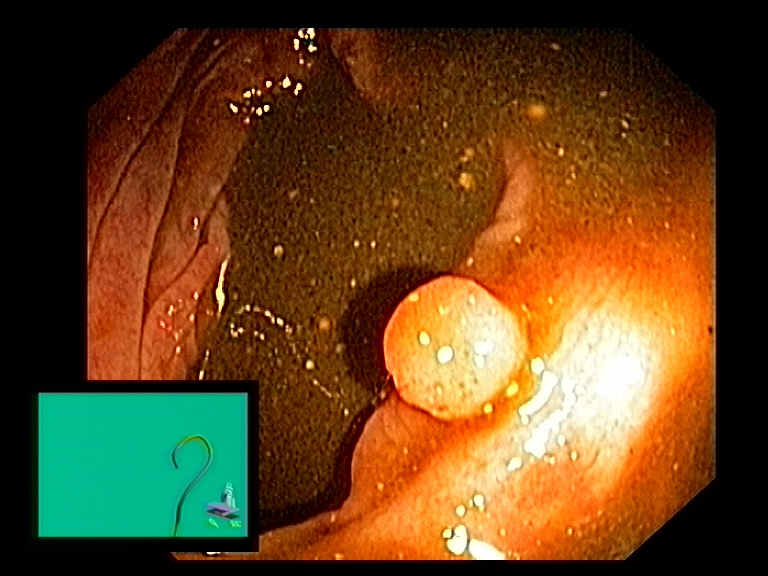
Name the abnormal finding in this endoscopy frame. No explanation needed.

colon polyp